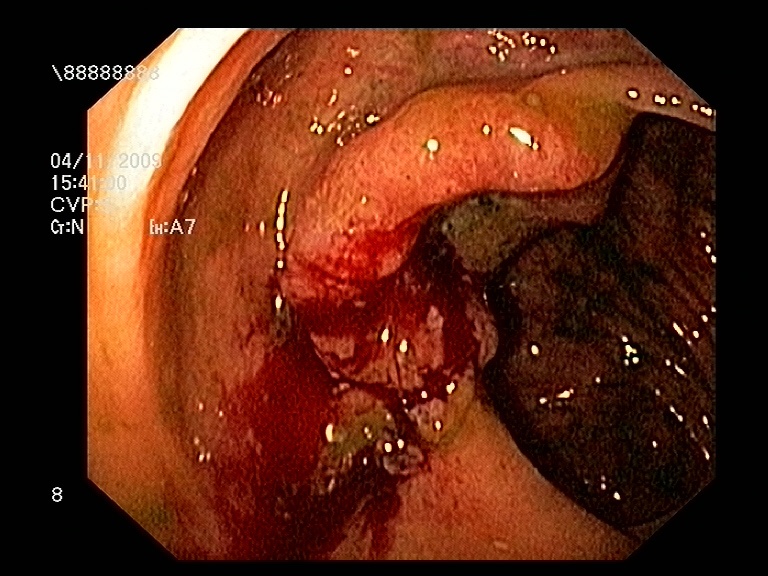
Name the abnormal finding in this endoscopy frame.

colorectal cancer